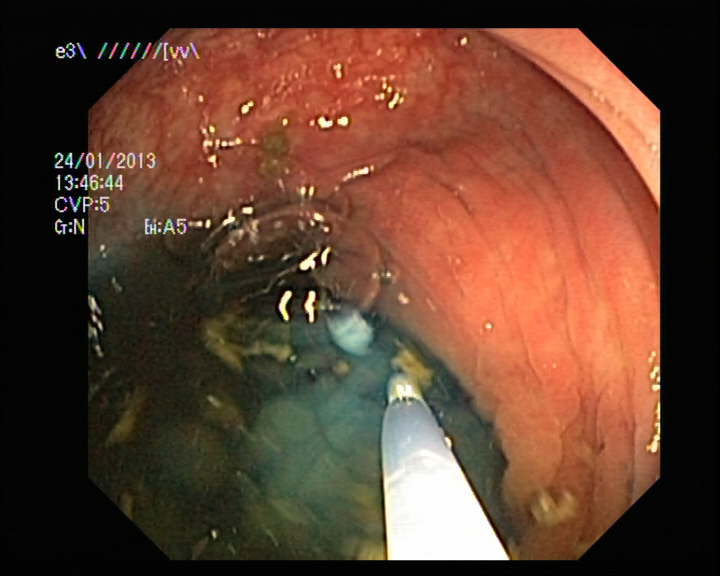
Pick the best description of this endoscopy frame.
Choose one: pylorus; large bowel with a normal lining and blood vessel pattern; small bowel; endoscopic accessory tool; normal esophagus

endoscopic accessory tool